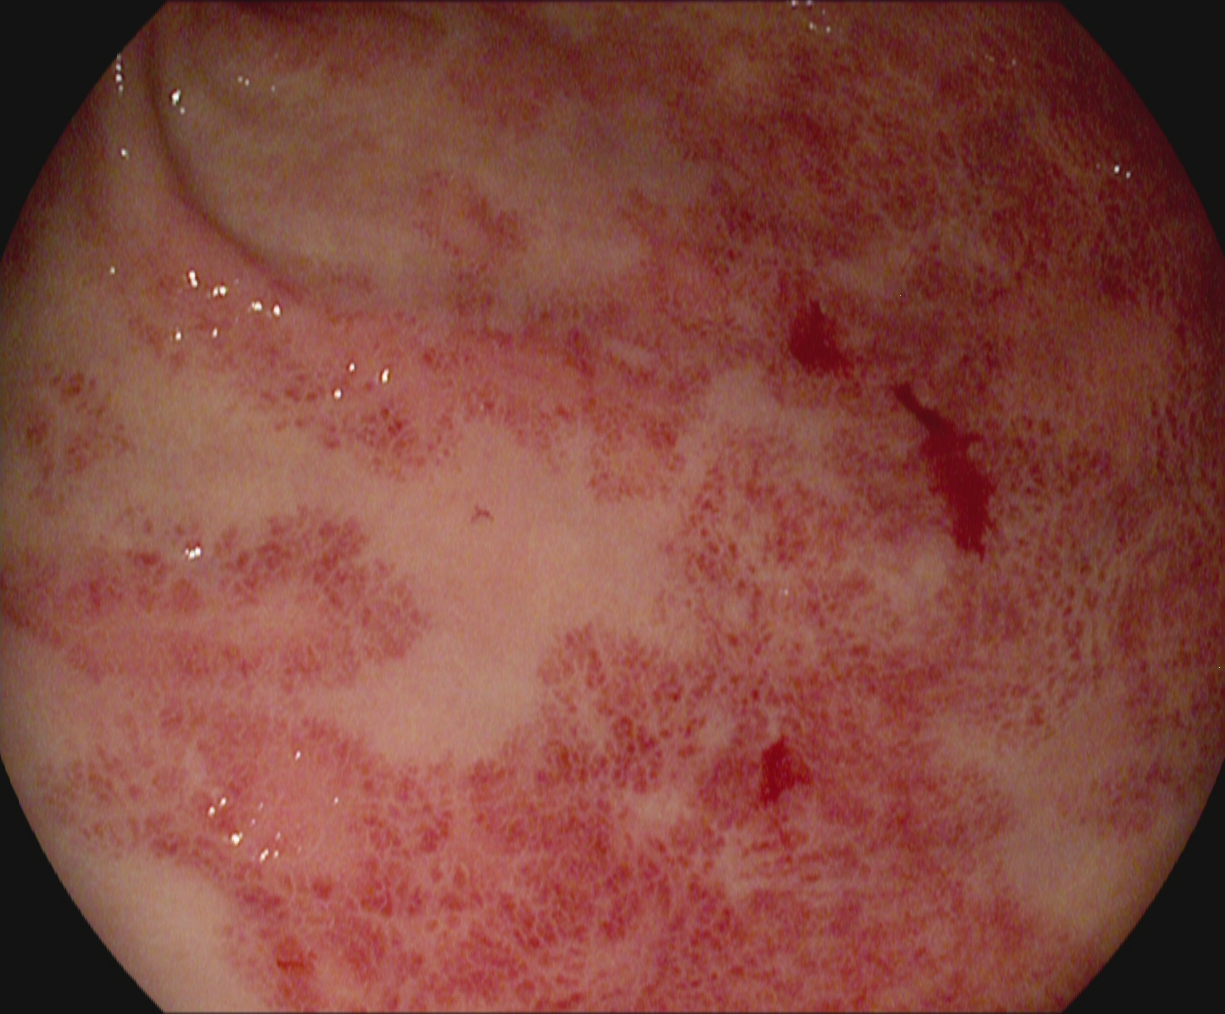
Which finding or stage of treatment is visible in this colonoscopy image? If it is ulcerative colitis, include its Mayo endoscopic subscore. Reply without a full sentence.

ulcerative colitis, Mayo endoscopic subscore 2